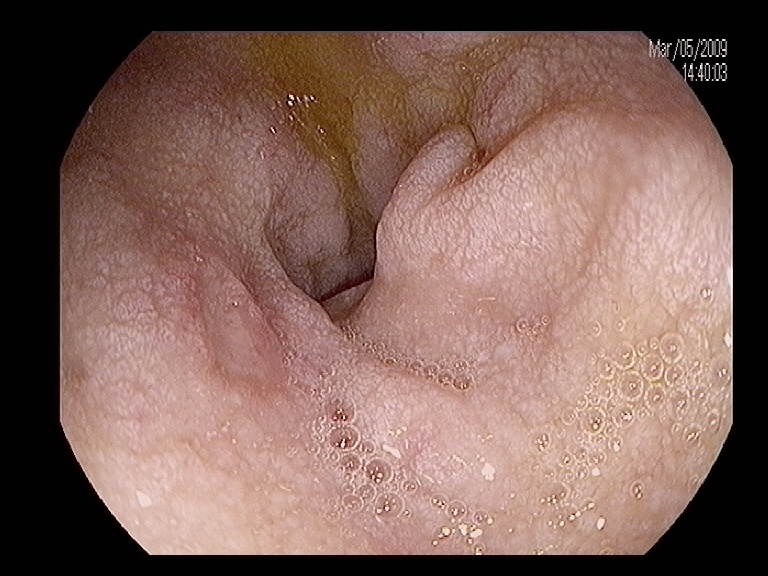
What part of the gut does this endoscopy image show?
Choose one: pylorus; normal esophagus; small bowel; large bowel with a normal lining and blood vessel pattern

small bowel